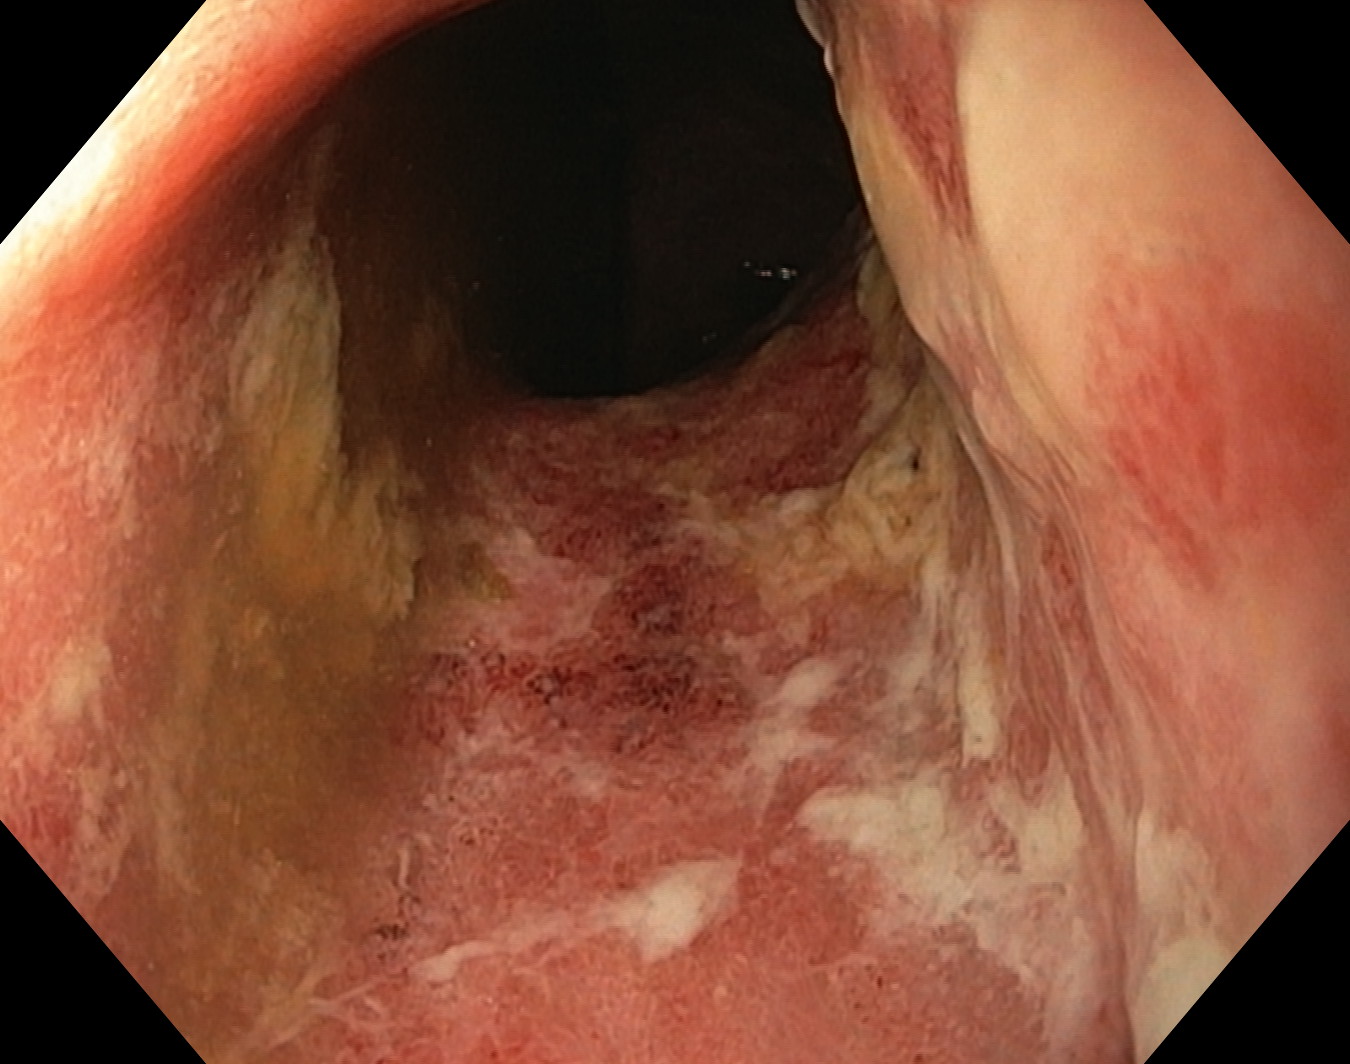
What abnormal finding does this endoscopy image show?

mucosal inflammation of the large bowel